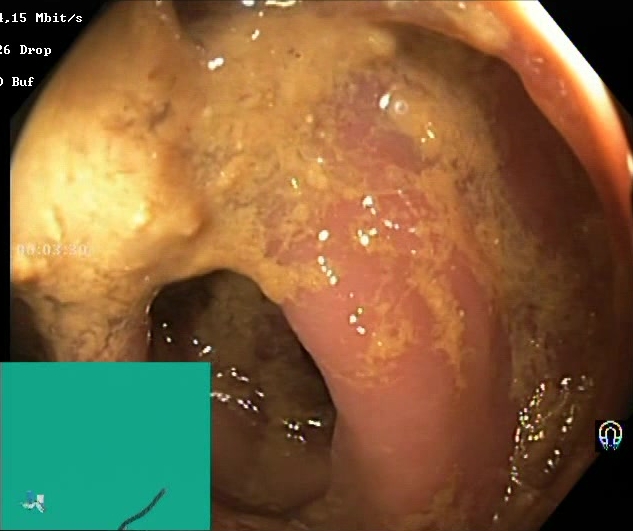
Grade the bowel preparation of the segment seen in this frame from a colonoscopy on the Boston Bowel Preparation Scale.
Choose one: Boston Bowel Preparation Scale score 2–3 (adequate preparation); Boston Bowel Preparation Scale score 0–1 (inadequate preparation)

Boston Bowel Preparation Scale score 0–1 (inadequate preparation)